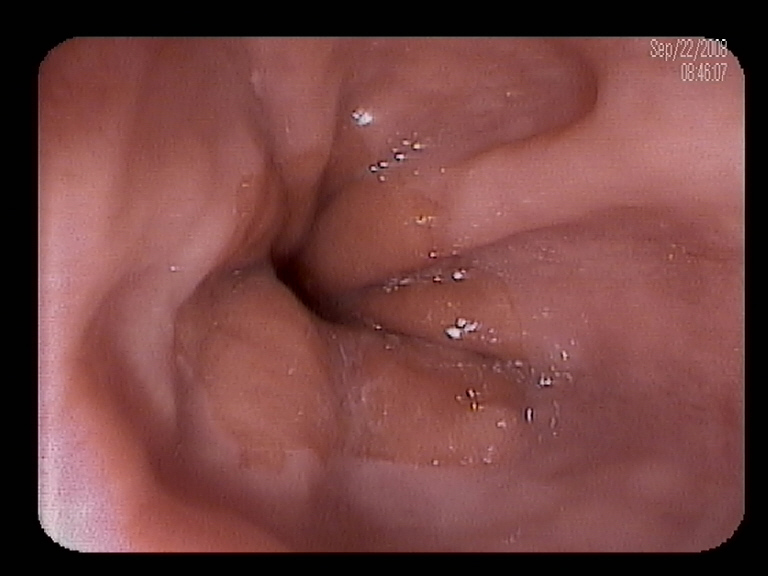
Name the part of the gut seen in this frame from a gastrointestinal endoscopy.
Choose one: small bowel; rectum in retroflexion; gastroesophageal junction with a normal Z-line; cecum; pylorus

gastroesophageal junction with a normal Z-line